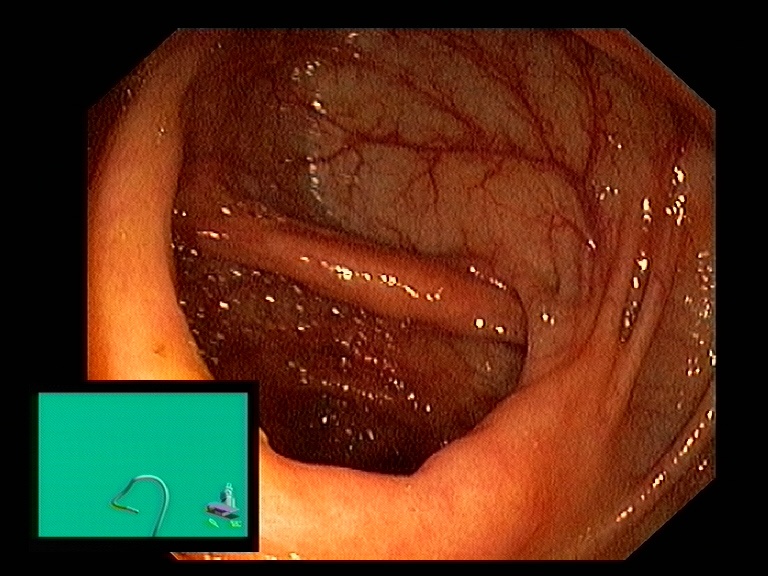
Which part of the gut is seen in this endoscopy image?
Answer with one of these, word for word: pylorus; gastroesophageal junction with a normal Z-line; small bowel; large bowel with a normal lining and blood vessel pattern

large bowel with a normal lining and blood vessel pattern